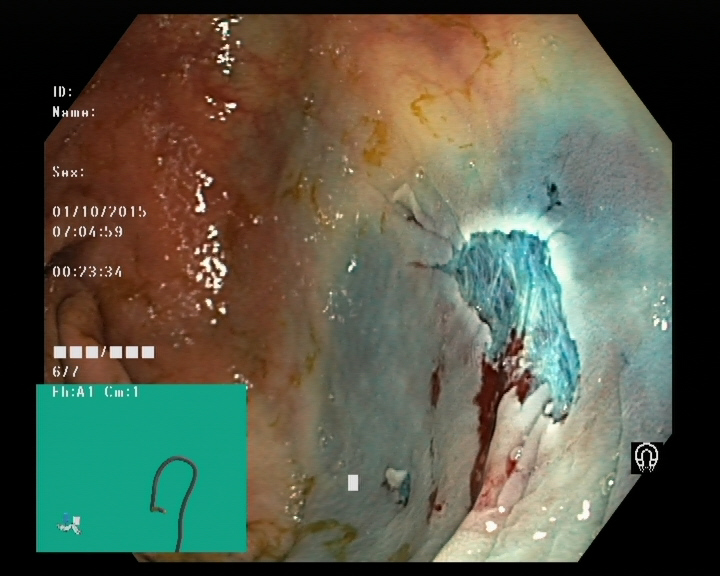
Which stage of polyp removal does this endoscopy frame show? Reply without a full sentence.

dyed resection margin (post-polypectomy)